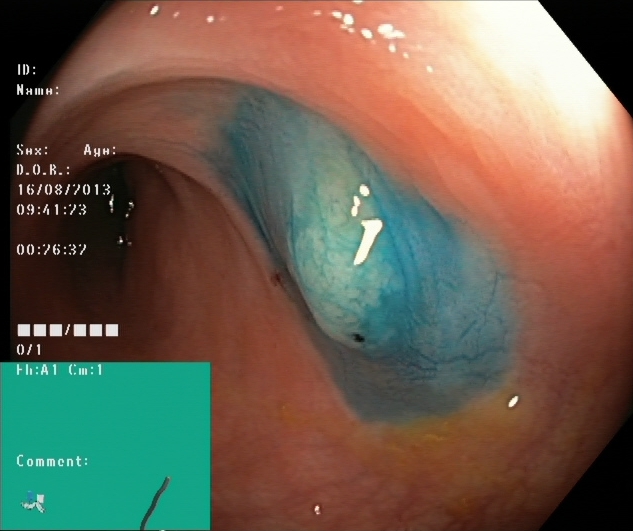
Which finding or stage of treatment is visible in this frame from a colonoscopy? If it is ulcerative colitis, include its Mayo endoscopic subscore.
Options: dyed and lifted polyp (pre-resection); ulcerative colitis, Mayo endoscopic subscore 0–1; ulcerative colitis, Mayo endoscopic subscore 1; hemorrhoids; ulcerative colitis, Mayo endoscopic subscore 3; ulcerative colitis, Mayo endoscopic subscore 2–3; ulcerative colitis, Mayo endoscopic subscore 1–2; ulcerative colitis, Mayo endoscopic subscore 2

dyed and lifted polyp (pre-resection)